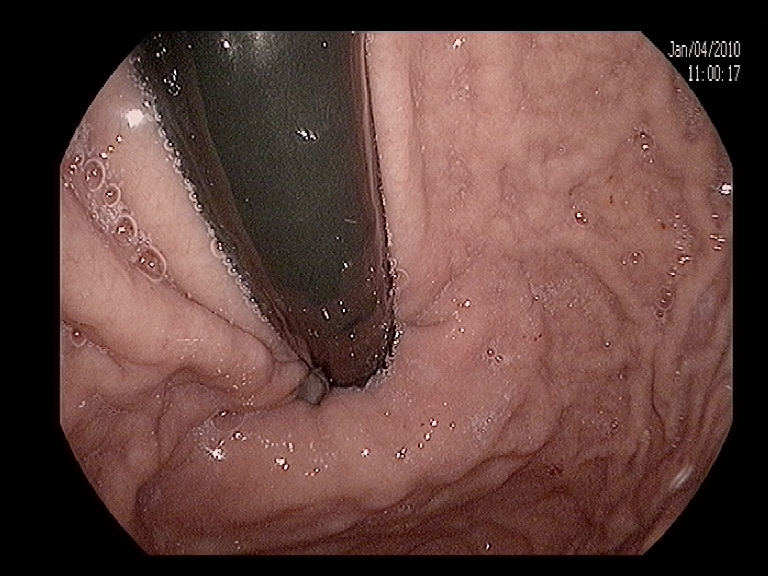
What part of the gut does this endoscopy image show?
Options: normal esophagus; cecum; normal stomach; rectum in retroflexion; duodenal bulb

normal stomach